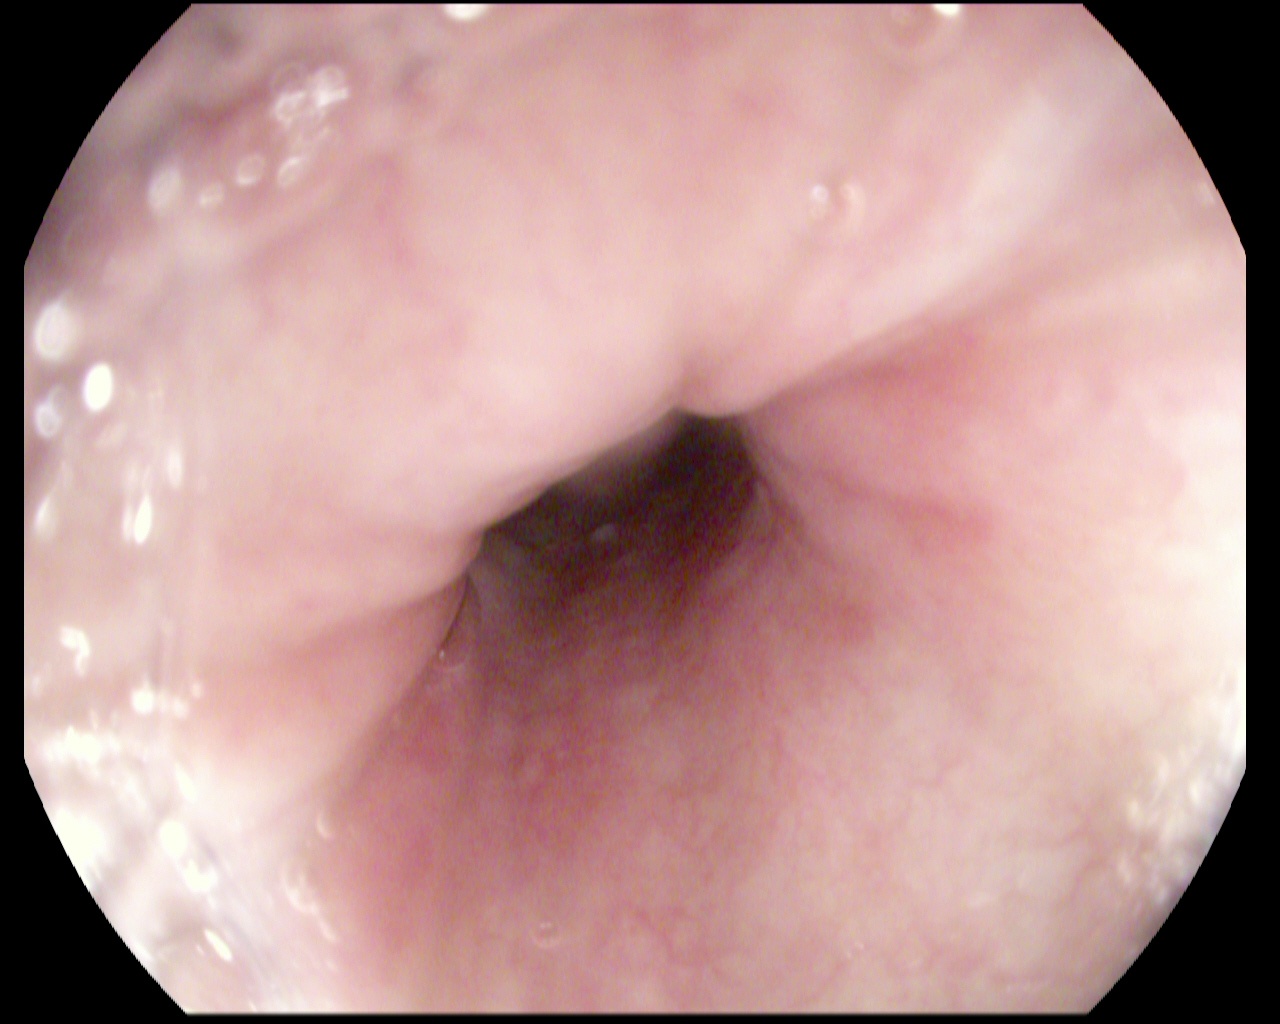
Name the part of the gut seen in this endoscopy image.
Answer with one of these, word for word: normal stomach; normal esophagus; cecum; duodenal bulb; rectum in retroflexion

normal esophagus